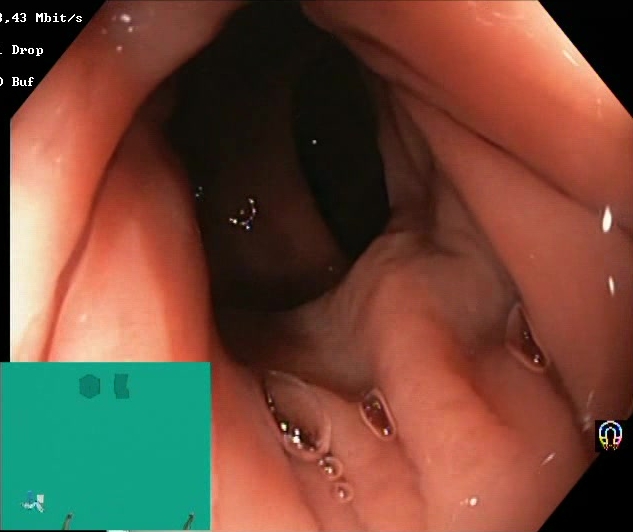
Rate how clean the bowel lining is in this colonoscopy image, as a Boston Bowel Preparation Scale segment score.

Boston Bowel Preparation Scale score 2–3 (adequate preparation)